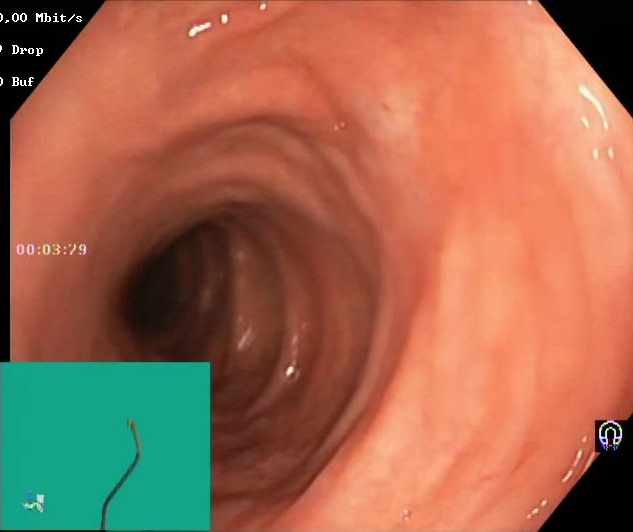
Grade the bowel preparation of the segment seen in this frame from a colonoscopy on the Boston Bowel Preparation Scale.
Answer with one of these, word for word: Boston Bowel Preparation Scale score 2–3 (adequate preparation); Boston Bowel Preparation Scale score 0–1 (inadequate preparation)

Boston Bowel Preparation Scale score 2–3 (adequate preparation)